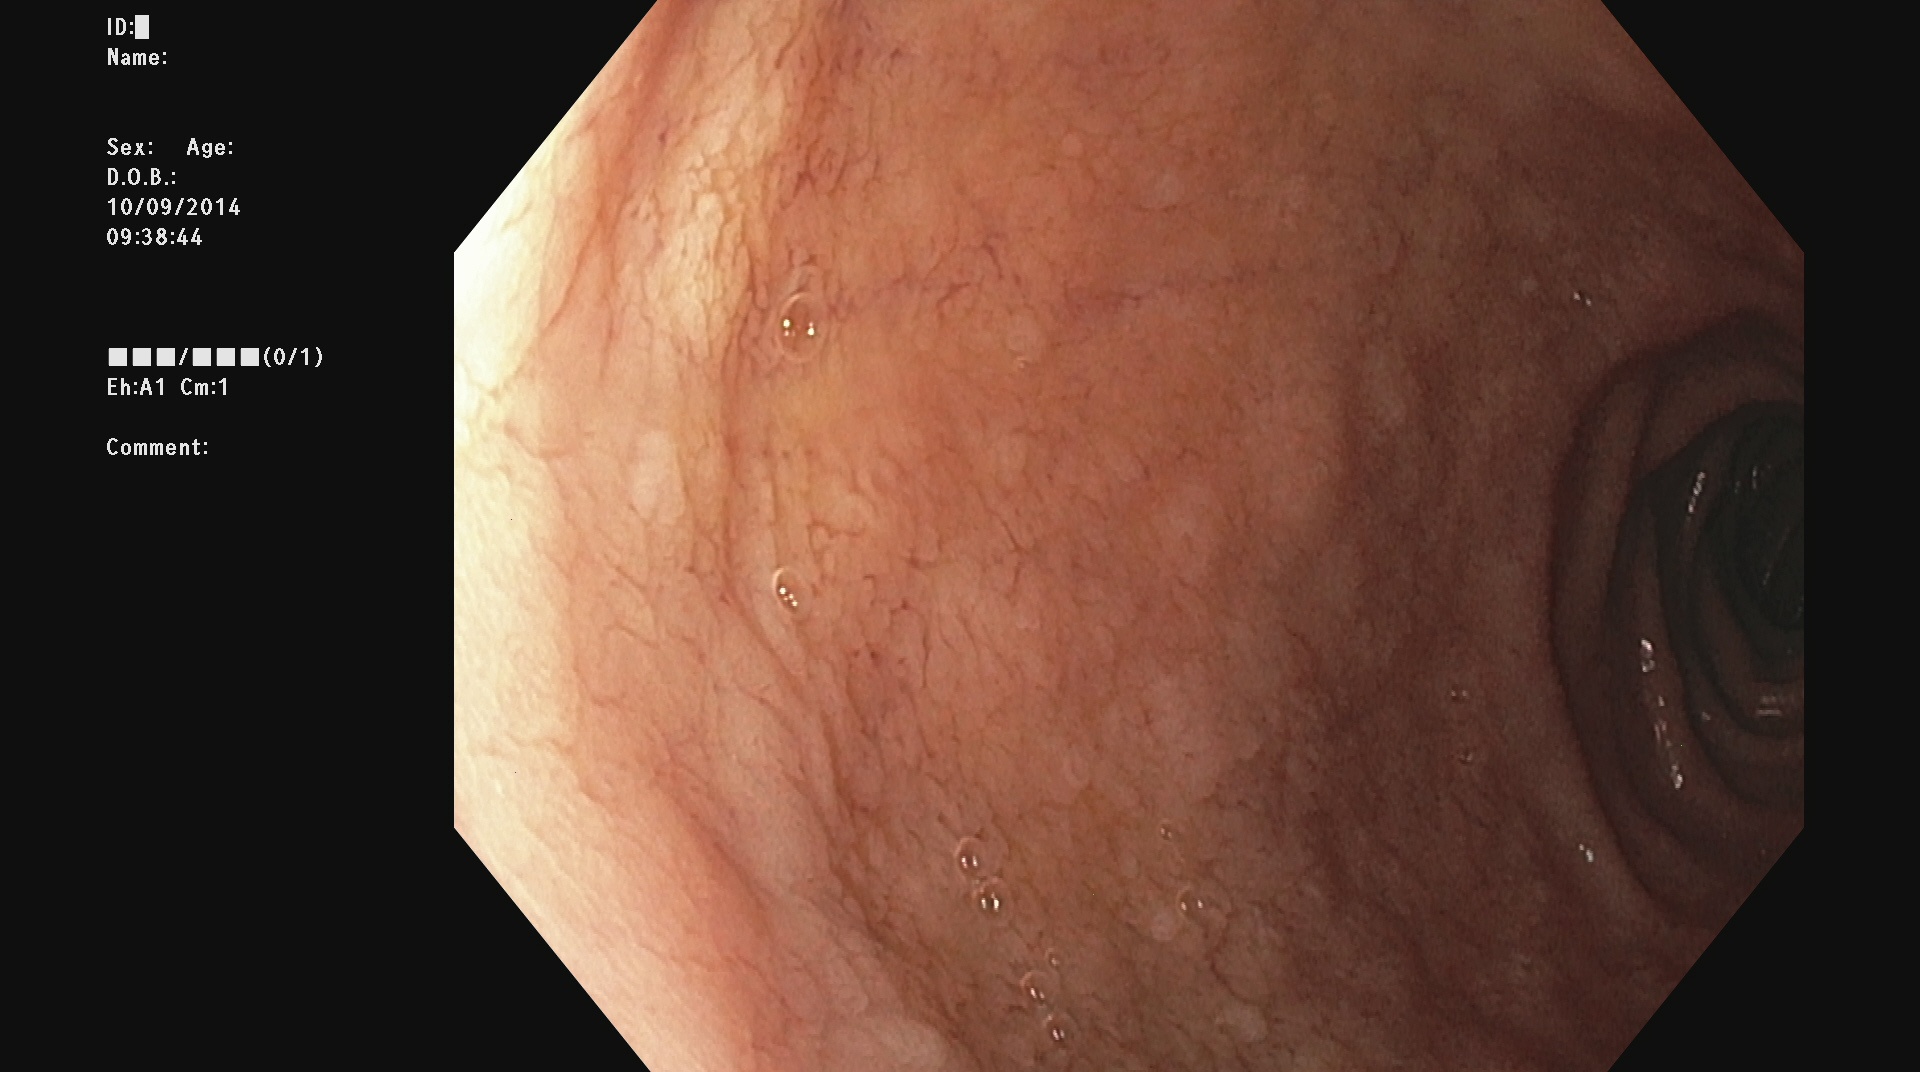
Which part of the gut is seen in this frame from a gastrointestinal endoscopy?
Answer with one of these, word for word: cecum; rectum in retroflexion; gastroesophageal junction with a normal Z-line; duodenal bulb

duodenal bulb